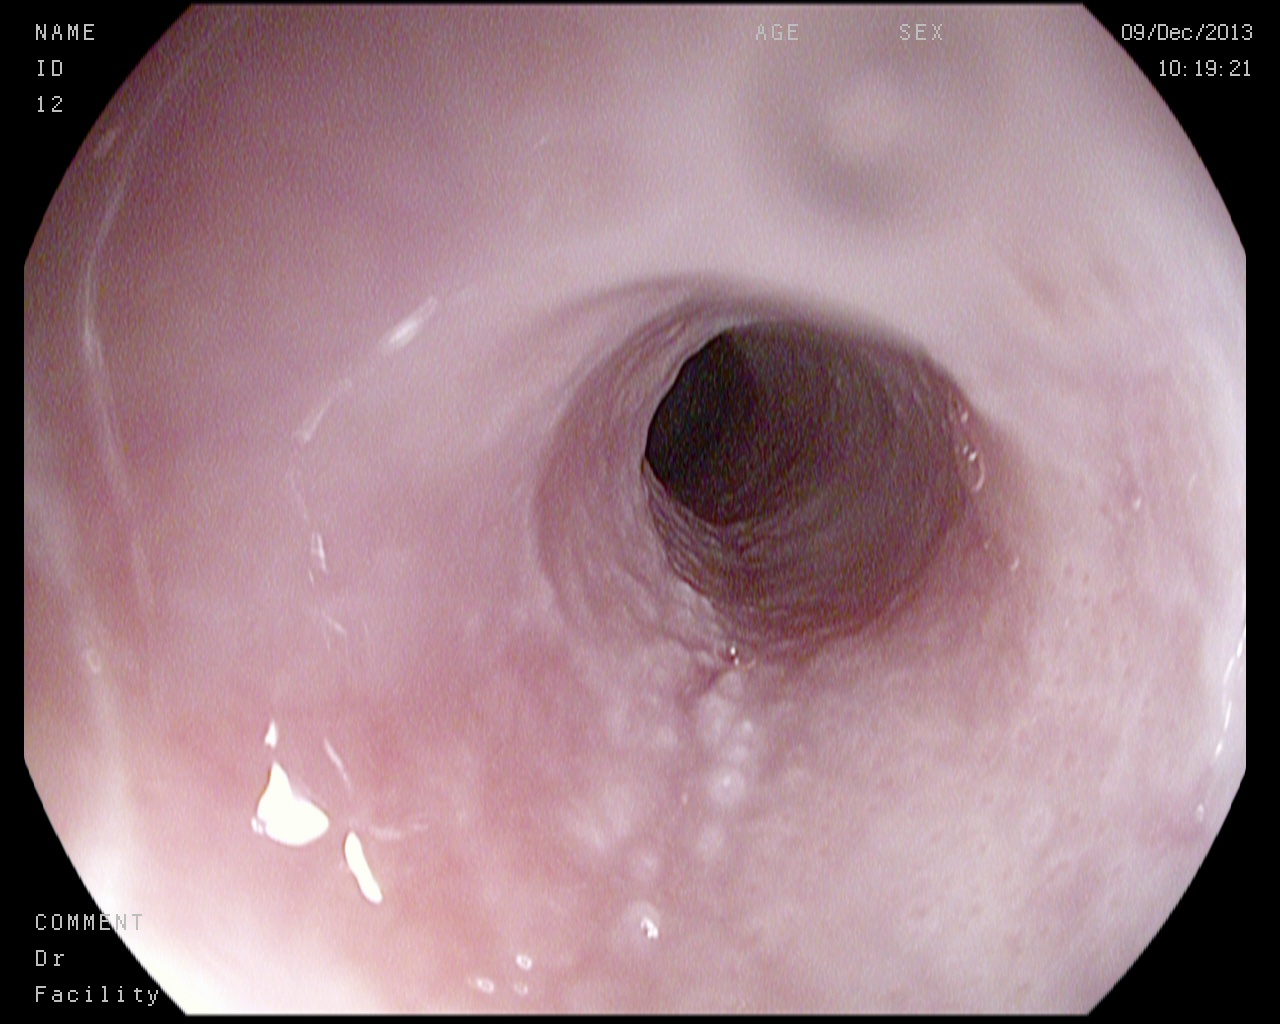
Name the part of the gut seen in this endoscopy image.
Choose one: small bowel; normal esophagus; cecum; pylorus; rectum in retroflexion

normal esophagus